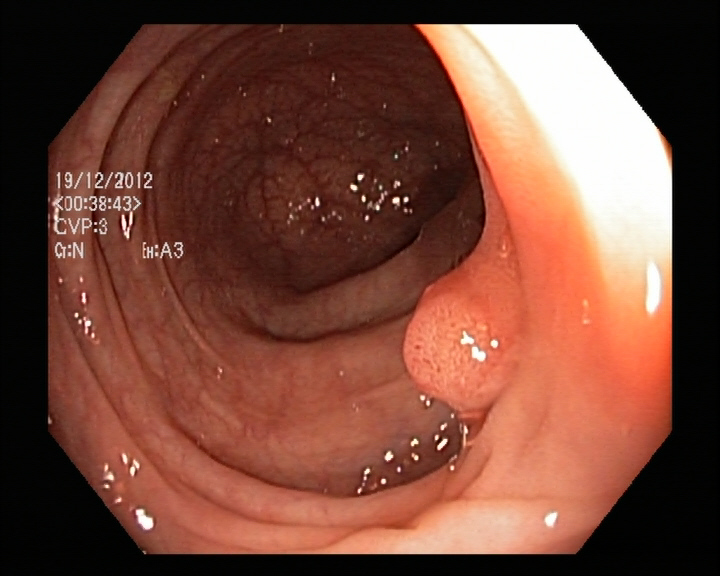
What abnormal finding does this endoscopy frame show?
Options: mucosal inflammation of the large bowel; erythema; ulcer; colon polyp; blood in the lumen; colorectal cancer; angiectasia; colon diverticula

colon polyp